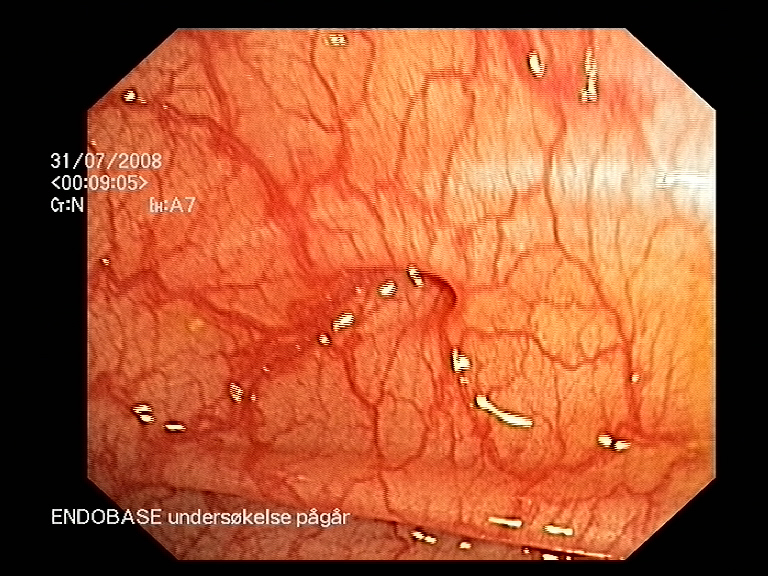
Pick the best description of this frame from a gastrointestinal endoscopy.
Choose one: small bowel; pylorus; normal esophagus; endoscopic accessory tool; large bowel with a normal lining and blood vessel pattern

large bowel with a normal lining and blood vessel pattern